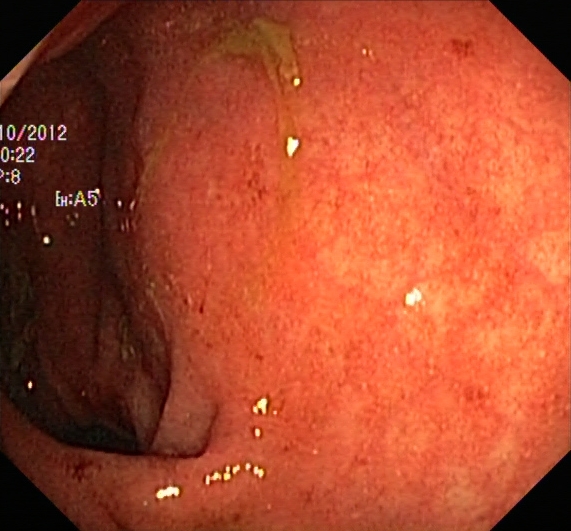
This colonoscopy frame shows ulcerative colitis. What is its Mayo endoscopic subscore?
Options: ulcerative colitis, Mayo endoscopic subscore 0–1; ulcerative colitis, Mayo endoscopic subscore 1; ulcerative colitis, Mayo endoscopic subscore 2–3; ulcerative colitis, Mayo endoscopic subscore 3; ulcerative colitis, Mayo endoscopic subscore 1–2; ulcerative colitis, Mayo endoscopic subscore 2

ulcerative colitis, Mayo endoscopic subscore 2